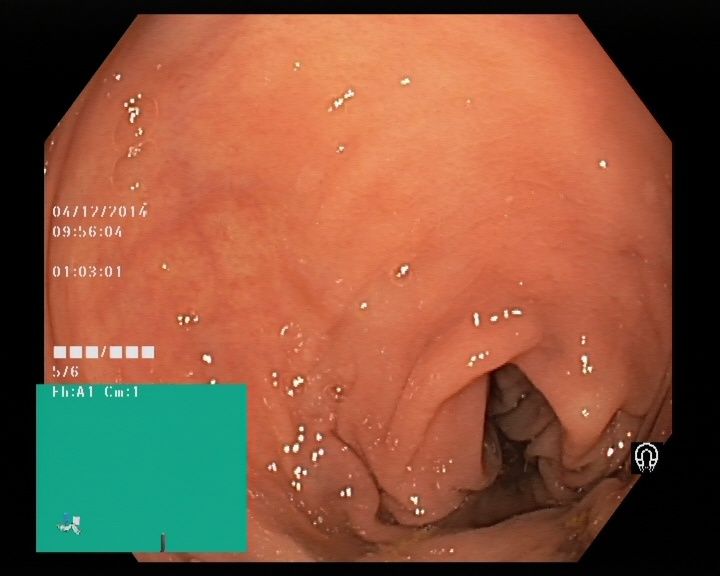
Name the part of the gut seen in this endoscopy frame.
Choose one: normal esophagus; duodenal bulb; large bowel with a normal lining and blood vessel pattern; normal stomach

large bowel with a normal lining and blood vessel pattern